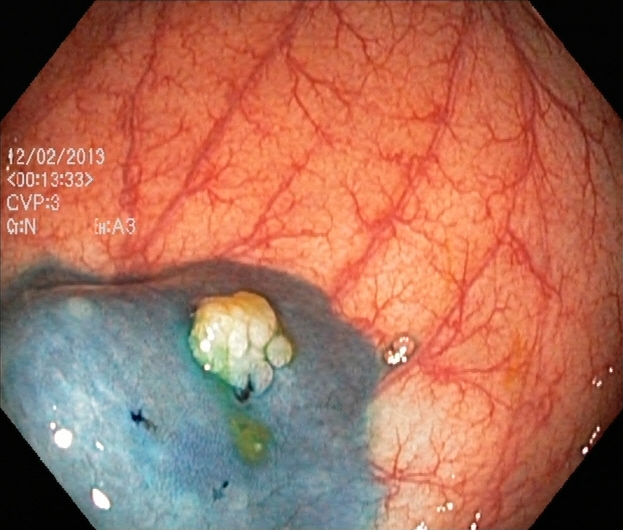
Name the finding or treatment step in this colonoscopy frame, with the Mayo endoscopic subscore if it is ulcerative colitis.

dyed and lifted polyp (pre-resection)